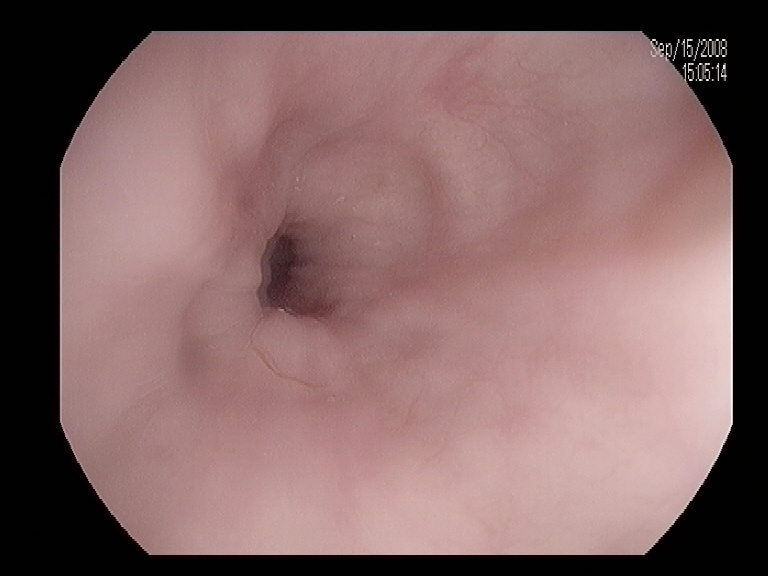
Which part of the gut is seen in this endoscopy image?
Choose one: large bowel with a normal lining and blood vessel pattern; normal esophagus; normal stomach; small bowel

normal esophagus